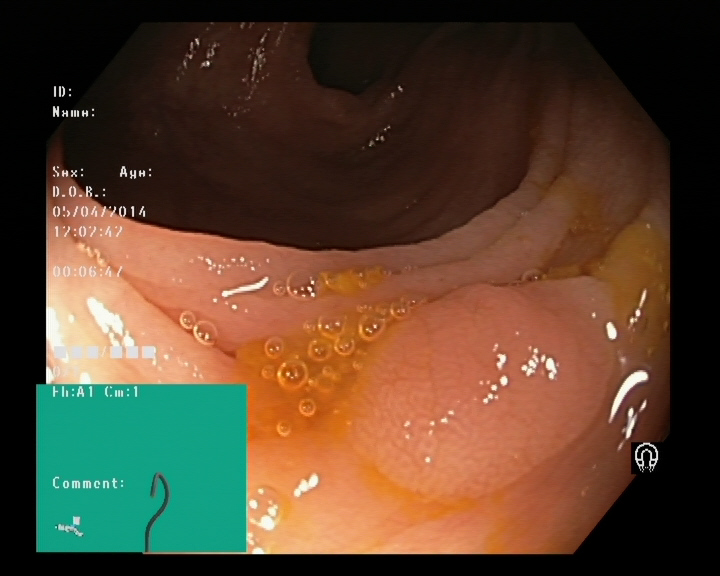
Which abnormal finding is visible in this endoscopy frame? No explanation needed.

colon polyp